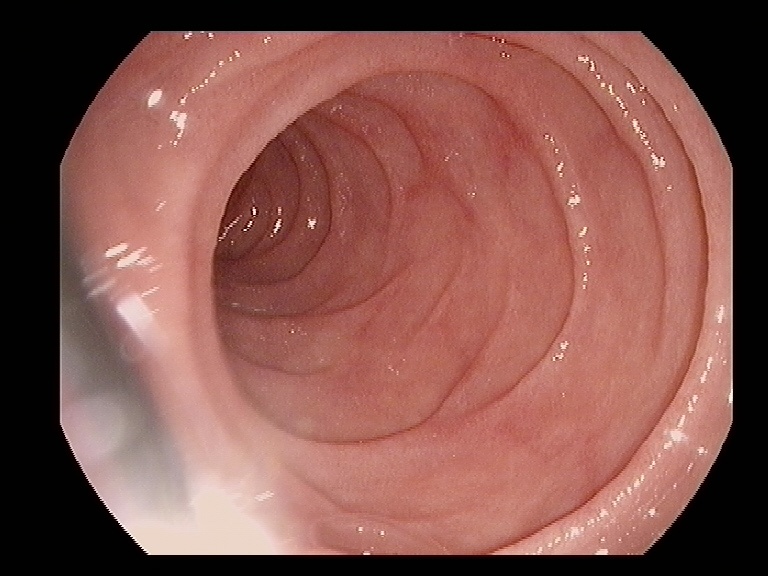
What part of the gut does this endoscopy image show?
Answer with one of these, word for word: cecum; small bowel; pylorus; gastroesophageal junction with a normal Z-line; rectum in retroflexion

small bowel